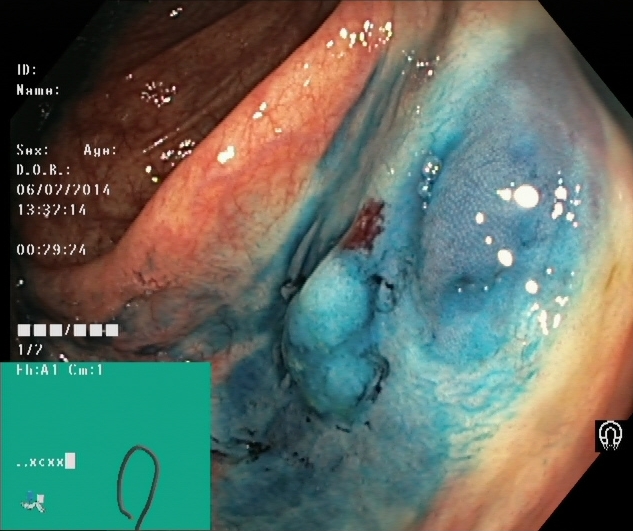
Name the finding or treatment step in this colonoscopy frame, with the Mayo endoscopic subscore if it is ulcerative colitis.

dyed and lifted polyp (pre-resection)